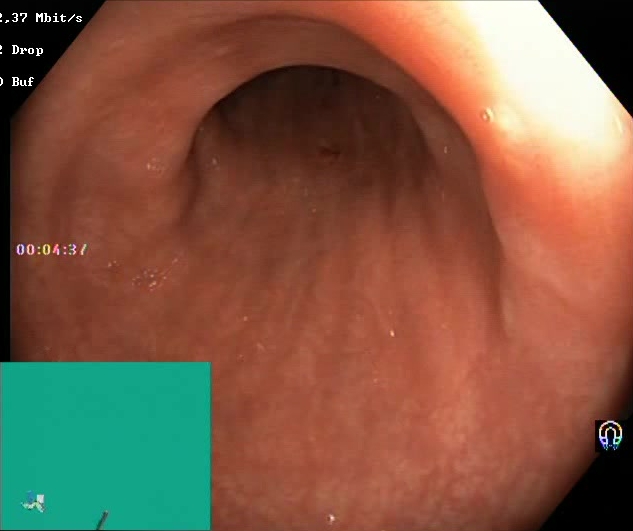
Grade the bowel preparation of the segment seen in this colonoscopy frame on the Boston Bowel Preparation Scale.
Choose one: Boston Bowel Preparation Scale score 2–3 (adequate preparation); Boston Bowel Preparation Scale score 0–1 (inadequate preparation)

Boston Bowel Preparation Scale score 2–3 (adequate preparation)